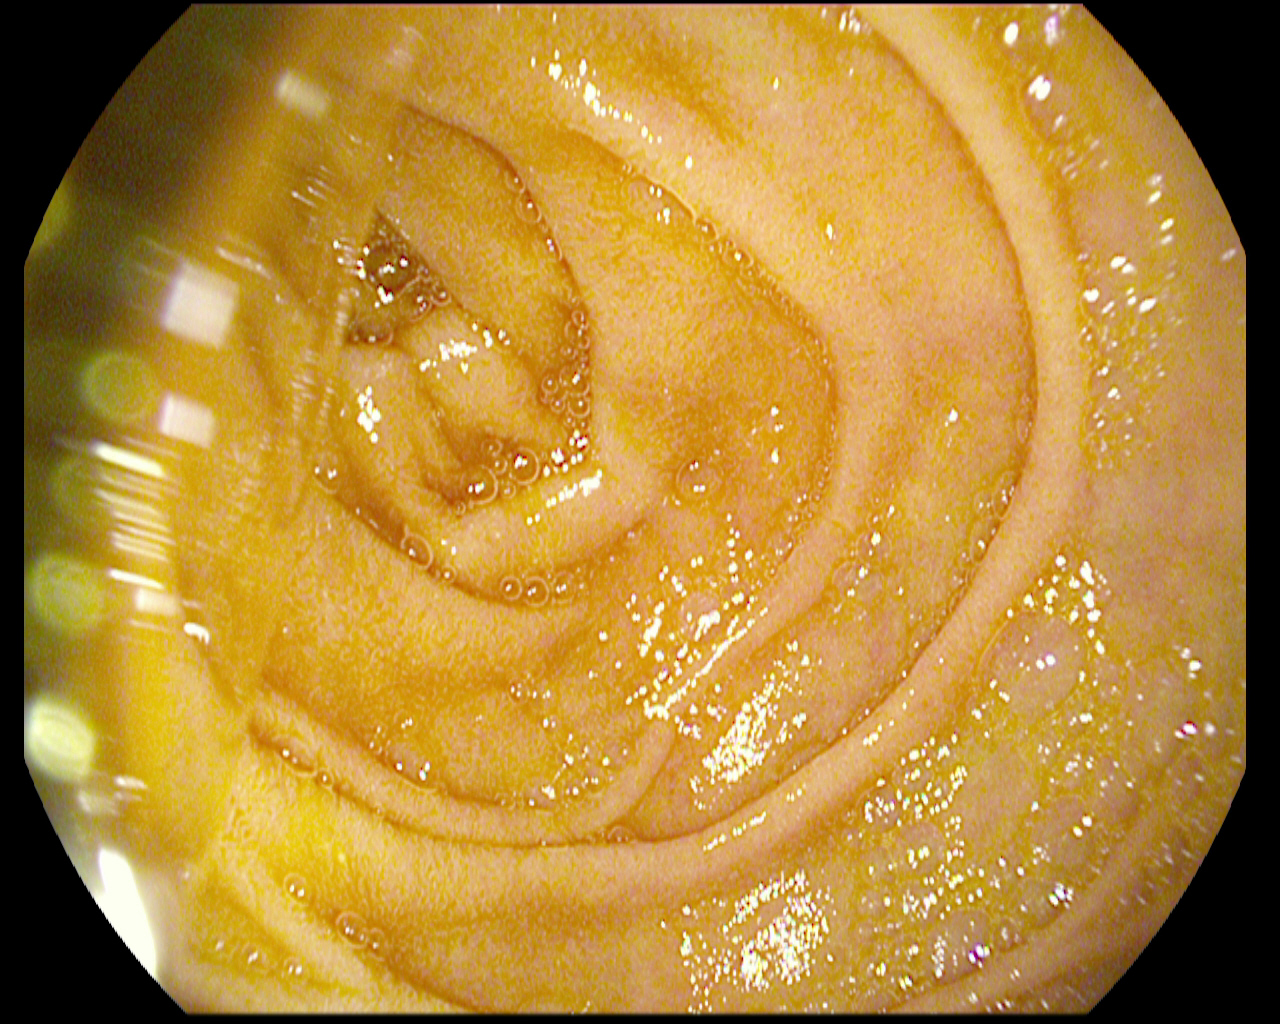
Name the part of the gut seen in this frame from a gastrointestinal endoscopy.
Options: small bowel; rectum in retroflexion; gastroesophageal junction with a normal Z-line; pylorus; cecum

small bowel